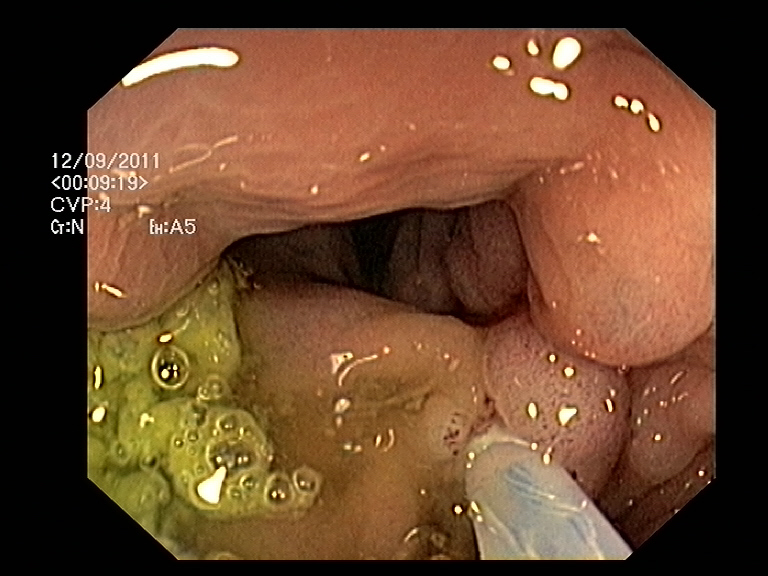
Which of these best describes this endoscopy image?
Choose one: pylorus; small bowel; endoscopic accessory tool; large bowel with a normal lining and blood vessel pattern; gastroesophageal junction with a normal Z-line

endoscopic accessory tool